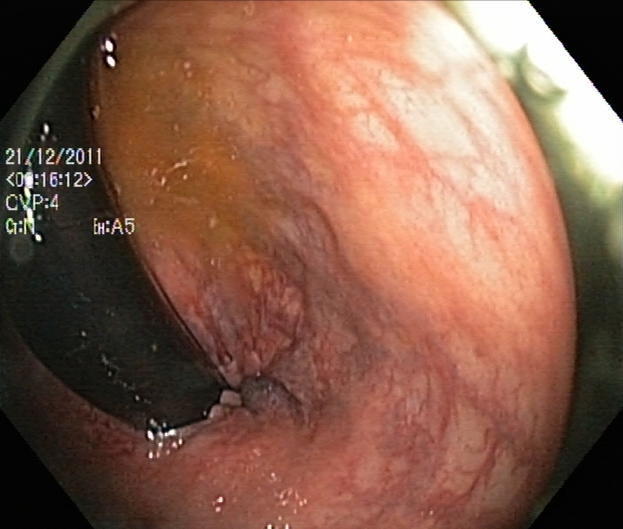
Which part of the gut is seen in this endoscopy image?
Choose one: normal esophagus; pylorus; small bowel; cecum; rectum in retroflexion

rectum in retroflexion